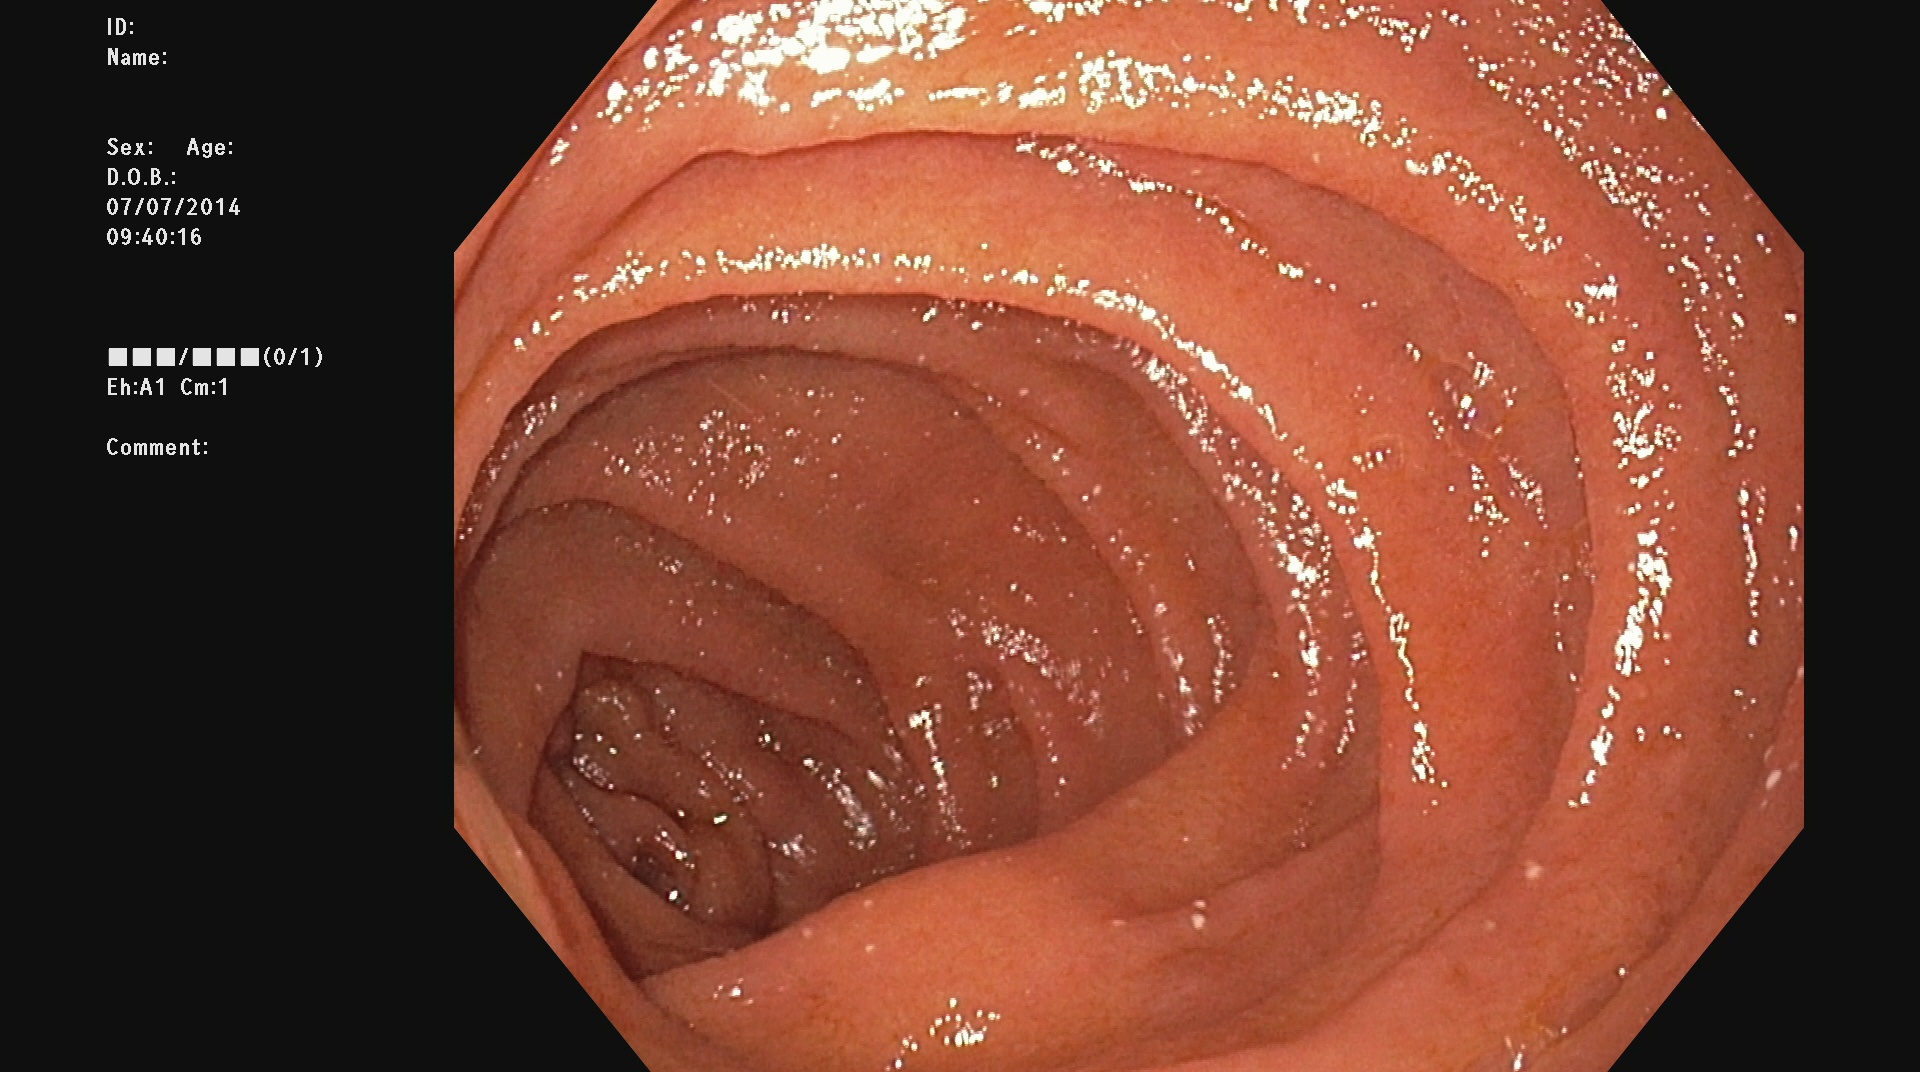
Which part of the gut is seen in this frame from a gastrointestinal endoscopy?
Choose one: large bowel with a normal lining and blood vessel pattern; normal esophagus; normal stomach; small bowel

small bowel